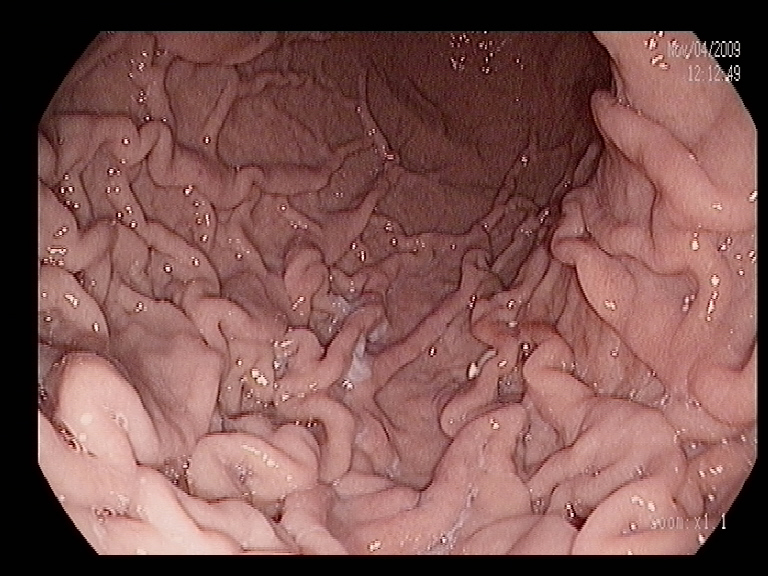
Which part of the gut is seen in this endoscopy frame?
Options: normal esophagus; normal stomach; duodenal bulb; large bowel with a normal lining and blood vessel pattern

normal stomach